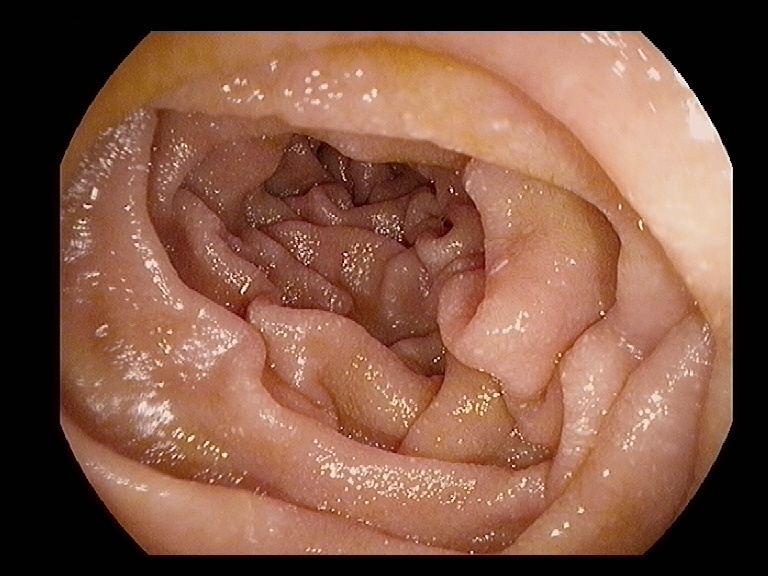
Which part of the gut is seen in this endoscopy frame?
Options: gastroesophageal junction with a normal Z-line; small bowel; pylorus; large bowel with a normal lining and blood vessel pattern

small bowel